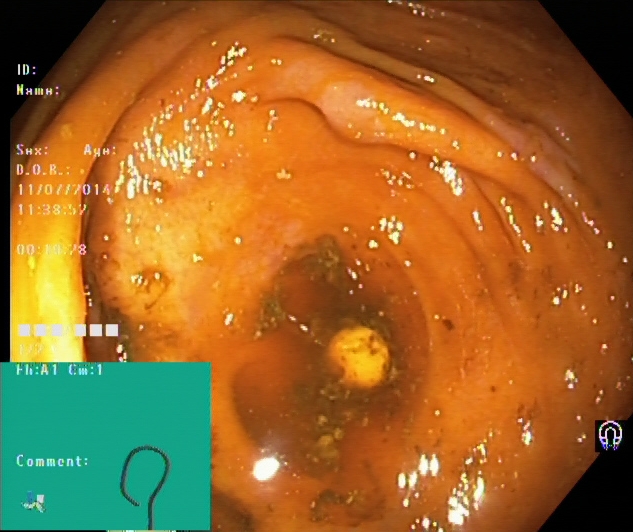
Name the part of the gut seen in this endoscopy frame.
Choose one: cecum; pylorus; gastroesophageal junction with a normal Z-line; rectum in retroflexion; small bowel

cecum